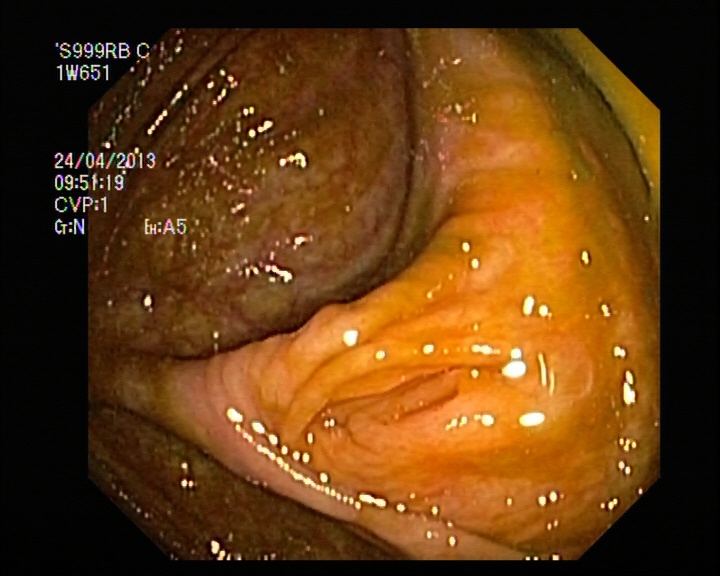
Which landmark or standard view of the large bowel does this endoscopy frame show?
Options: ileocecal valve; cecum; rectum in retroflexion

cecum